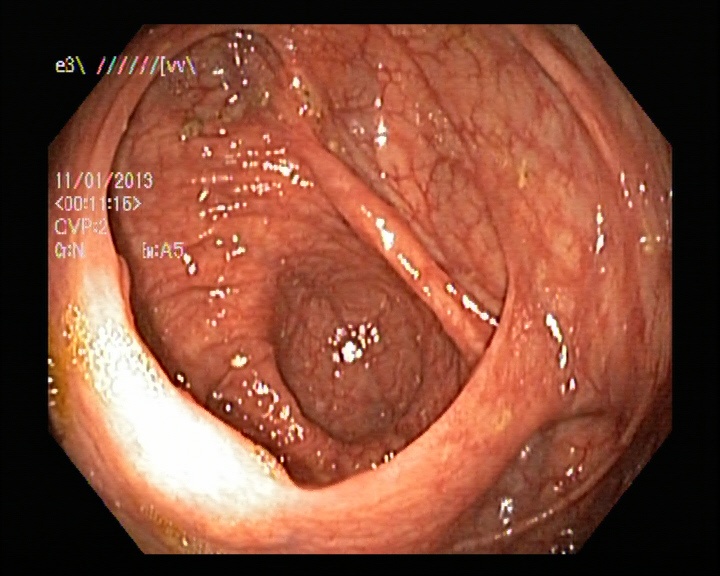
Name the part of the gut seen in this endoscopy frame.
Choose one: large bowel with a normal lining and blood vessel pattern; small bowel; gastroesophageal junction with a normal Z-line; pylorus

large bowel with a normal lining and blood vessel pattern